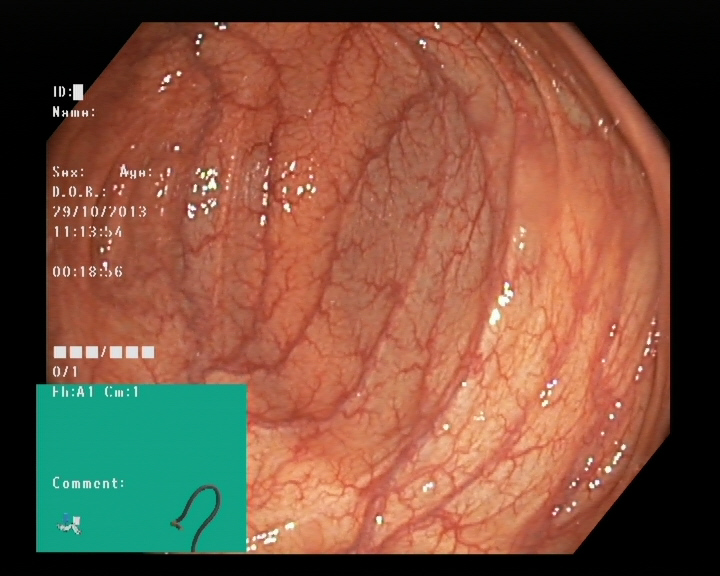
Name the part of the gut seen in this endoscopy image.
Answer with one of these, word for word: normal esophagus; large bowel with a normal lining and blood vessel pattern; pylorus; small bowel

large bowel with a normal lining and blood vessel pattern